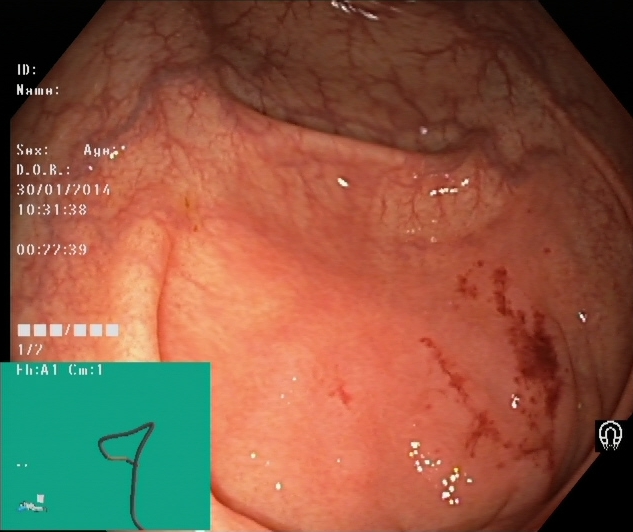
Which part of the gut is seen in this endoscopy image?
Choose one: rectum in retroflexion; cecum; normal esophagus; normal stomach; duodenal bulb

cecum